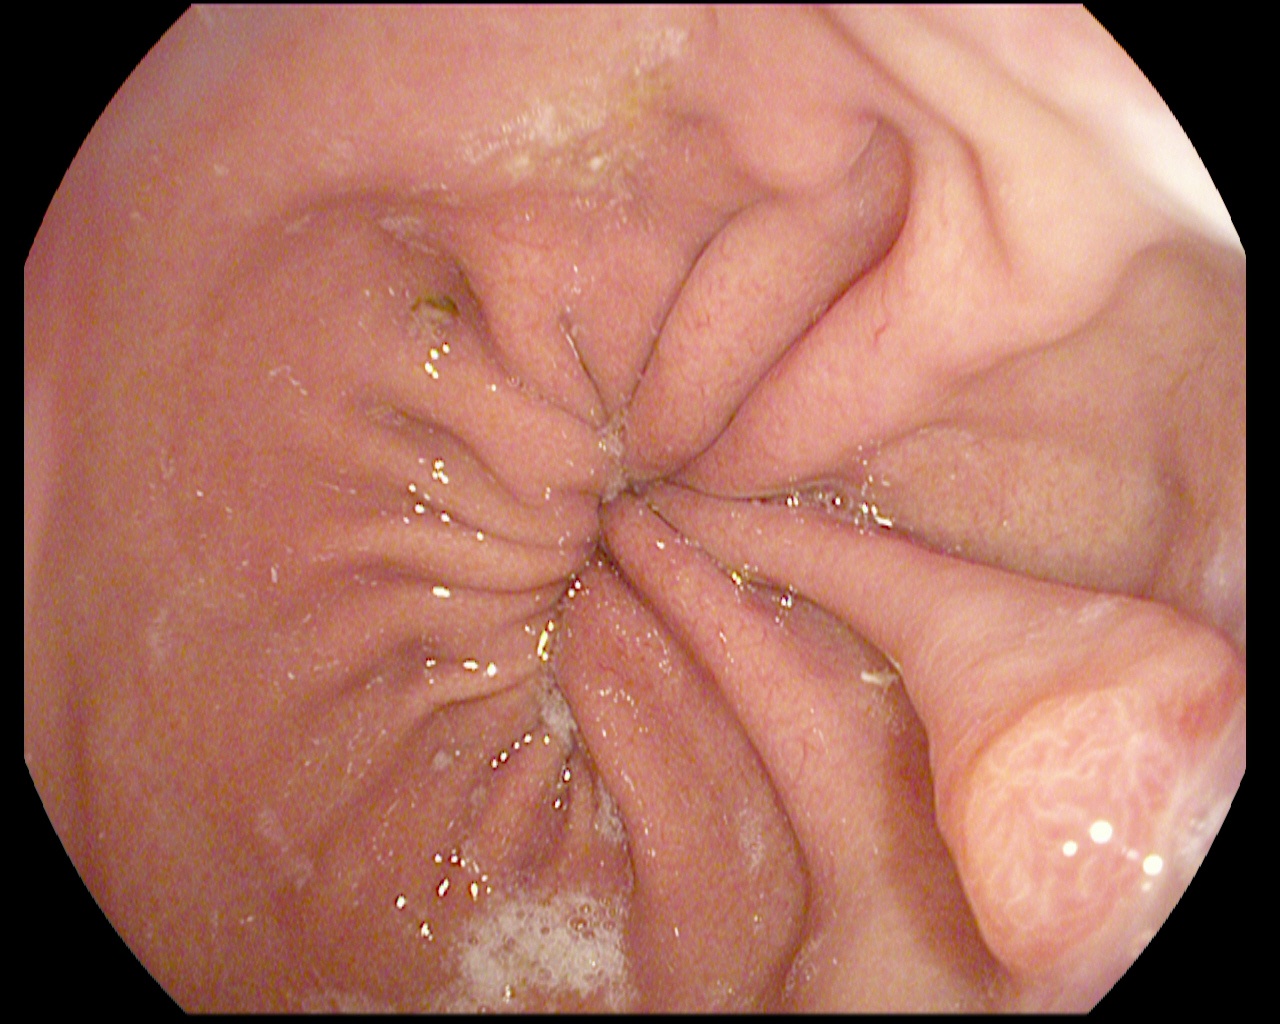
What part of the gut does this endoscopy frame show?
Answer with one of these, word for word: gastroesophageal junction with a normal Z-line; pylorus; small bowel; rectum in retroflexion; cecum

gastroesophageal junction with a normal Z-line